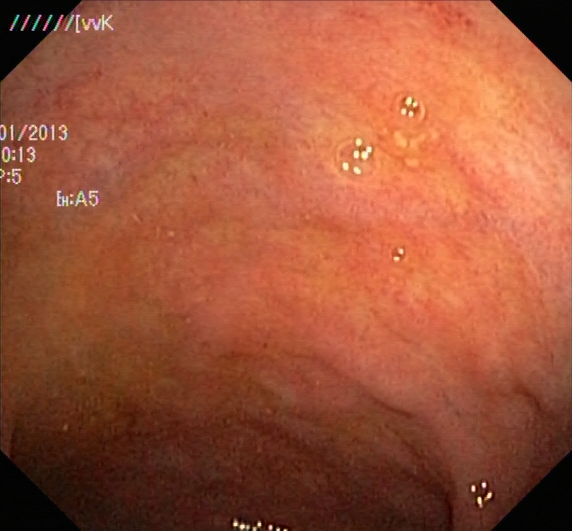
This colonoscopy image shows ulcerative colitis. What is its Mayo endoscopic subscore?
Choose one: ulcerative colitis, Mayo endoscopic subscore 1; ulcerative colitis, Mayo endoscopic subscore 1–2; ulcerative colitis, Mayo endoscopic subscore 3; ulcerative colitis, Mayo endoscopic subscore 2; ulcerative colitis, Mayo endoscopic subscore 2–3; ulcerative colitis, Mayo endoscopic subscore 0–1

ulcerative colitis, Mayo endoscopic subscore 1